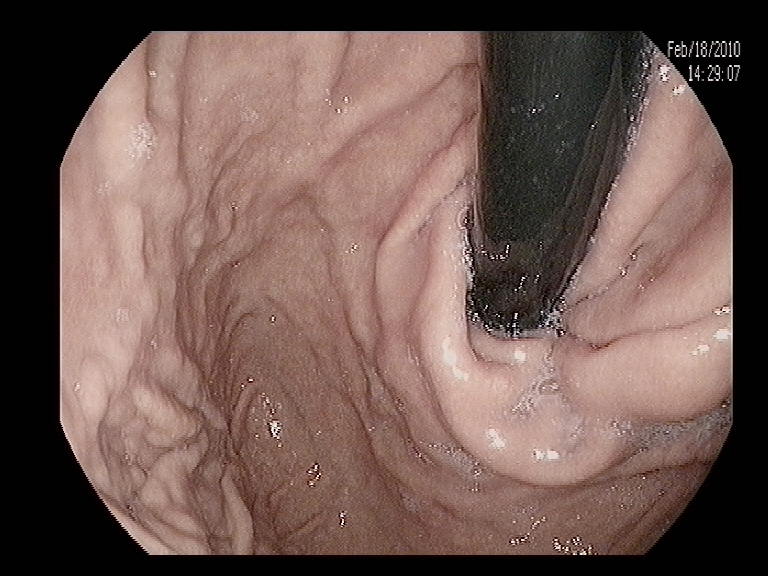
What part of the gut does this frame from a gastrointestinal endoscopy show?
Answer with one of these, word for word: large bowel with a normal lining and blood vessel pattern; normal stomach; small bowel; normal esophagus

normal stomach